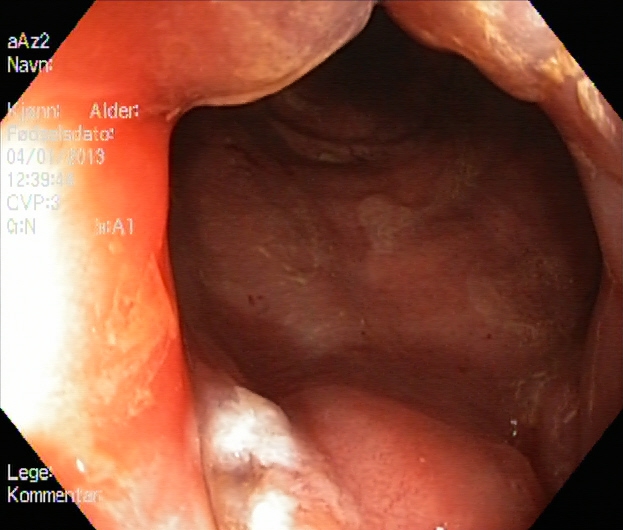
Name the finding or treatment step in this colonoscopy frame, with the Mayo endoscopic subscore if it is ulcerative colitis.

ulcerative colitis, Mayo endoscopic subscore 2